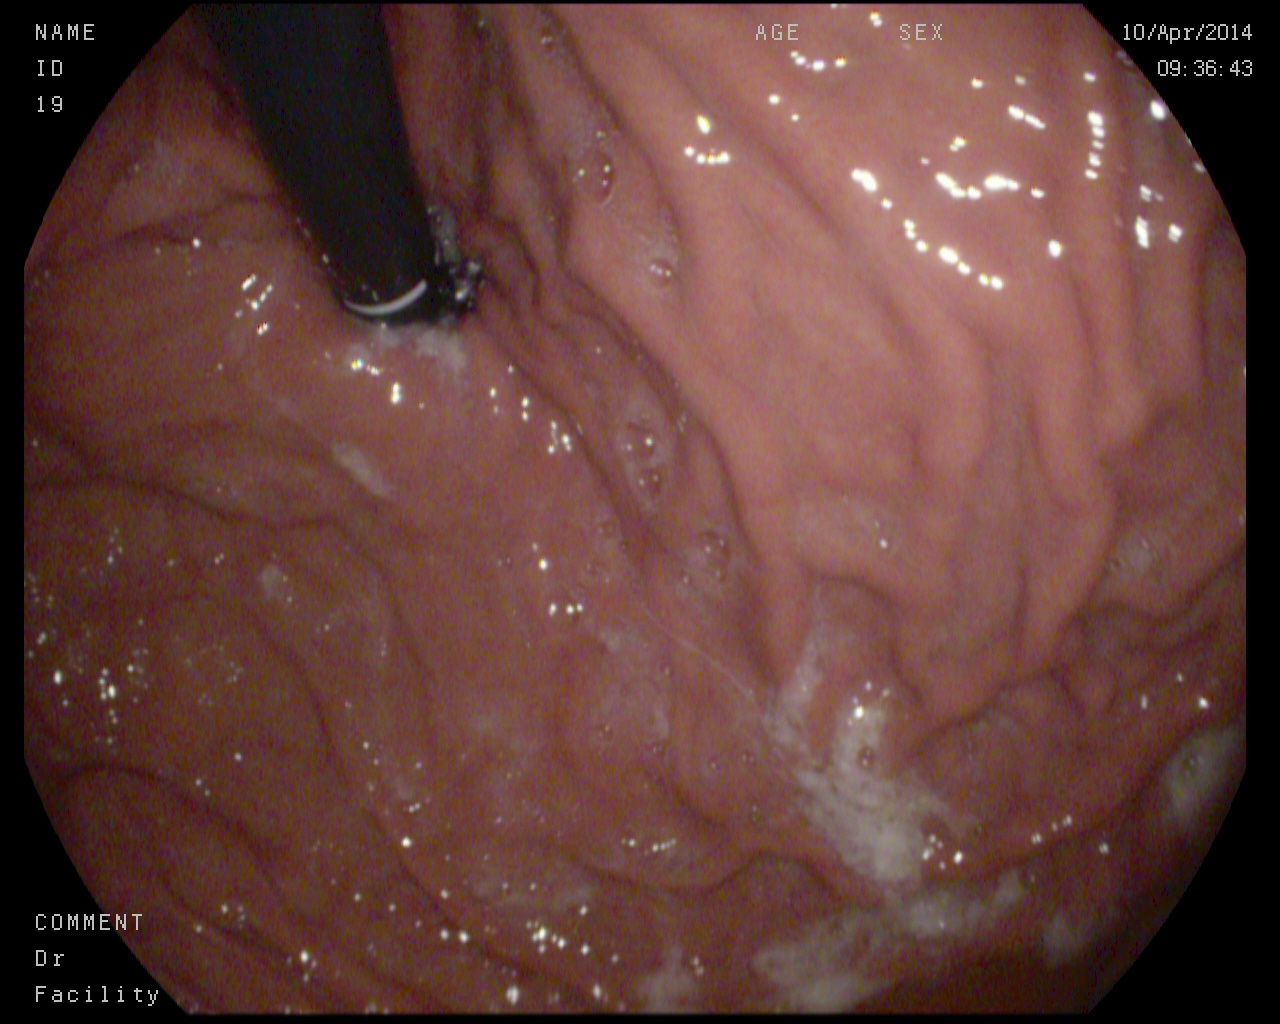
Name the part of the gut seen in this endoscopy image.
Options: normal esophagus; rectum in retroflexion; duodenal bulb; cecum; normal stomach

normal stomach